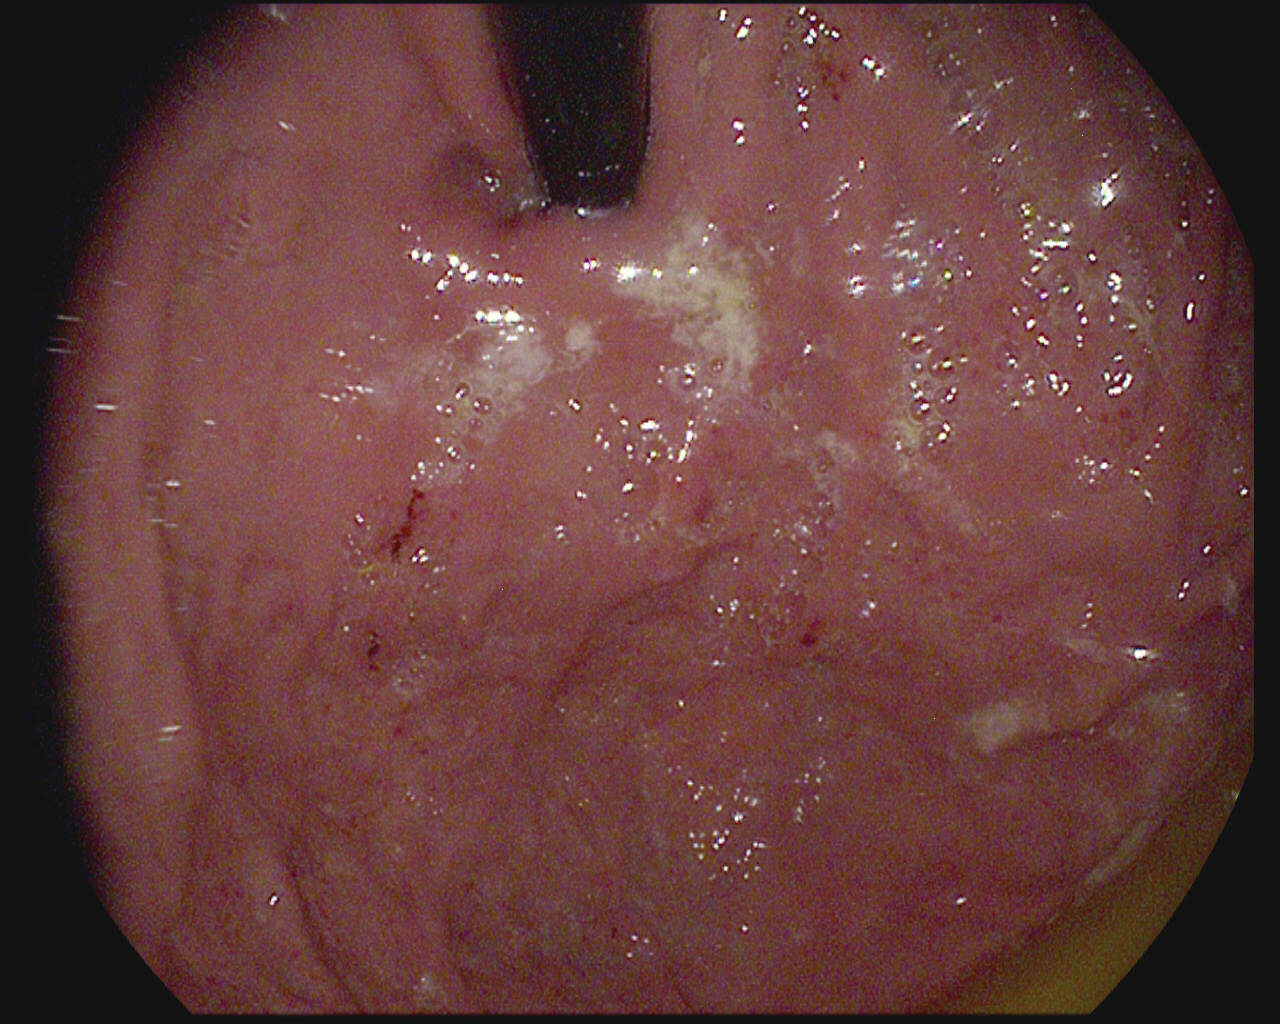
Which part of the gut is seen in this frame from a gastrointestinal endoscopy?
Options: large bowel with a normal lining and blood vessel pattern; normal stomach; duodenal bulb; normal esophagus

normal stomach